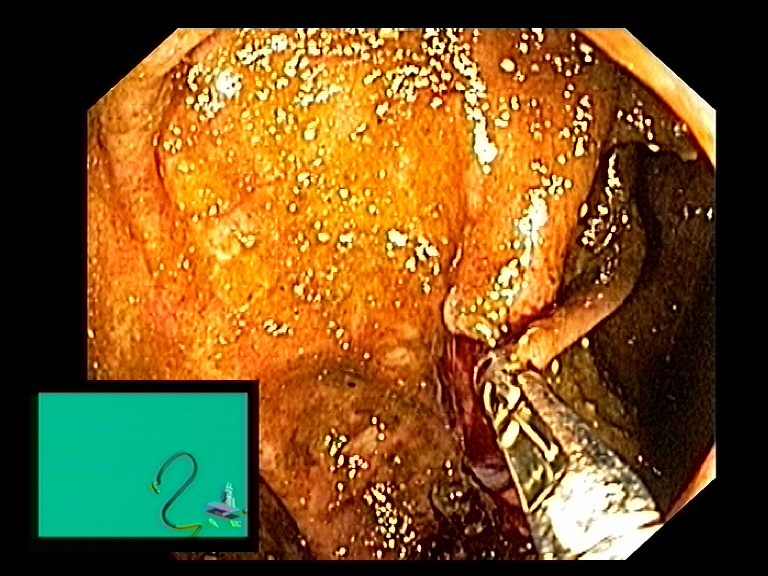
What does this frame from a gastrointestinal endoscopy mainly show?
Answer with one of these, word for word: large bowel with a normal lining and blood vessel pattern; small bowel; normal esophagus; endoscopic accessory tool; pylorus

endoscopic accessory tool